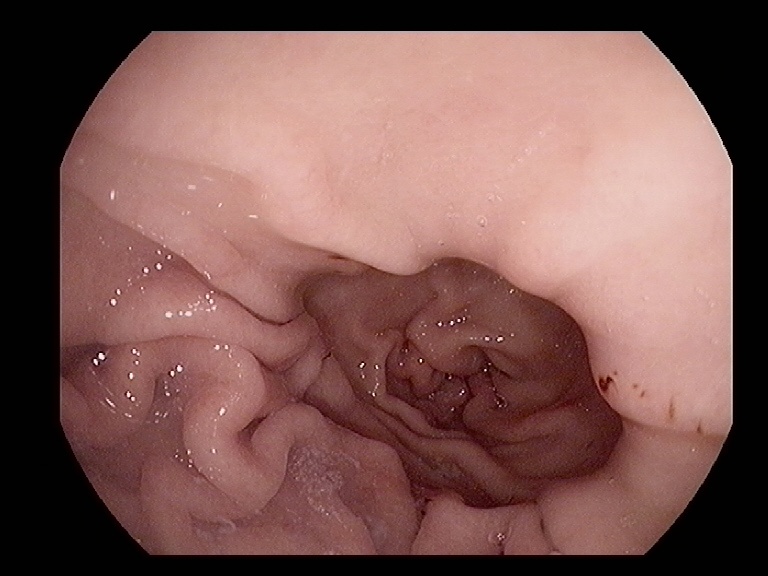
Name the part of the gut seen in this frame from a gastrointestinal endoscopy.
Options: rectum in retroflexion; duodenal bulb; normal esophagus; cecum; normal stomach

normal stomach